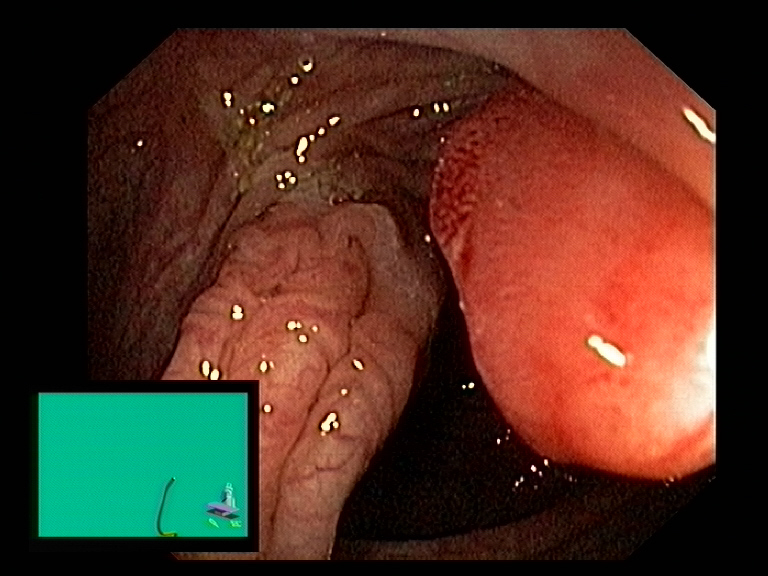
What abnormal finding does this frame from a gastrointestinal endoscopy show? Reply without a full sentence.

colon polyp